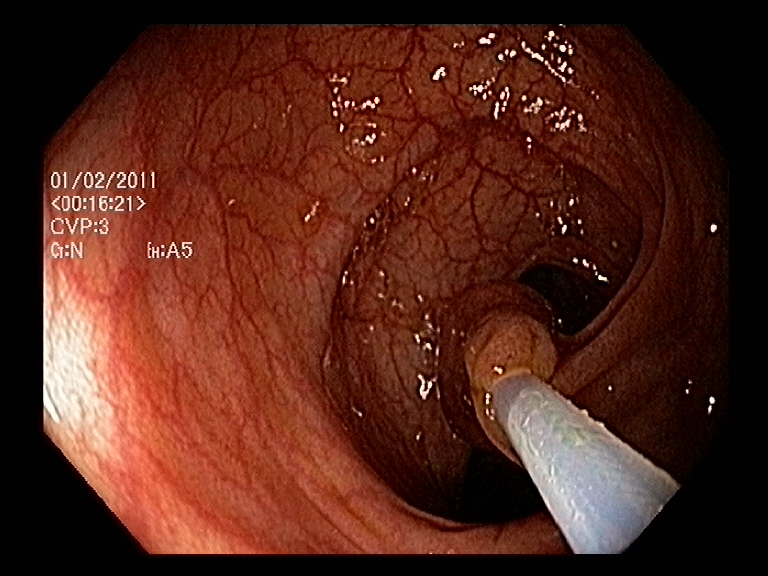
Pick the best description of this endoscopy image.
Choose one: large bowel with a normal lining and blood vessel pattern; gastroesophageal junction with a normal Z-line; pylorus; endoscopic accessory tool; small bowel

endoscopic accessory tool